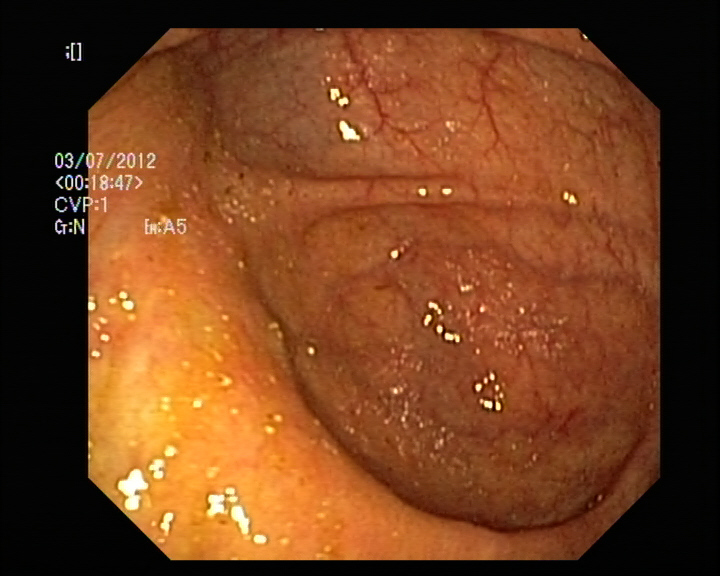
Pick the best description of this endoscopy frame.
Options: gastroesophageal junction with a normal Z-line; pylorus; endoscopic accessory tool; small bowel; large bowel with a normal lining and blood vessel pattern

large bowel with a normal lining and blood vessel pattern